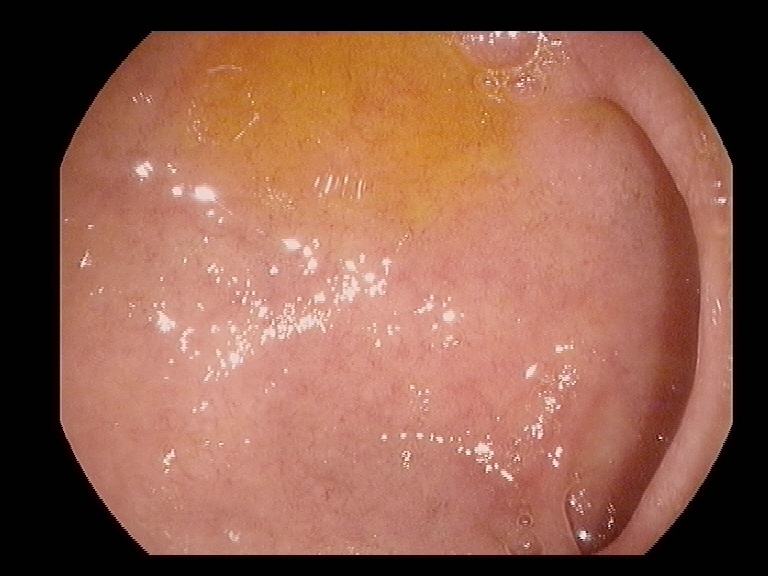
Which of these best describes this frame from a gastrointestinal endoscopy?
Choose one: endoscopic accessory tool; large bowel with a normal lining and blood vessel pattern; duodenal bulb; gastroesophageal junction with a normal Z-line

duodenal bulb